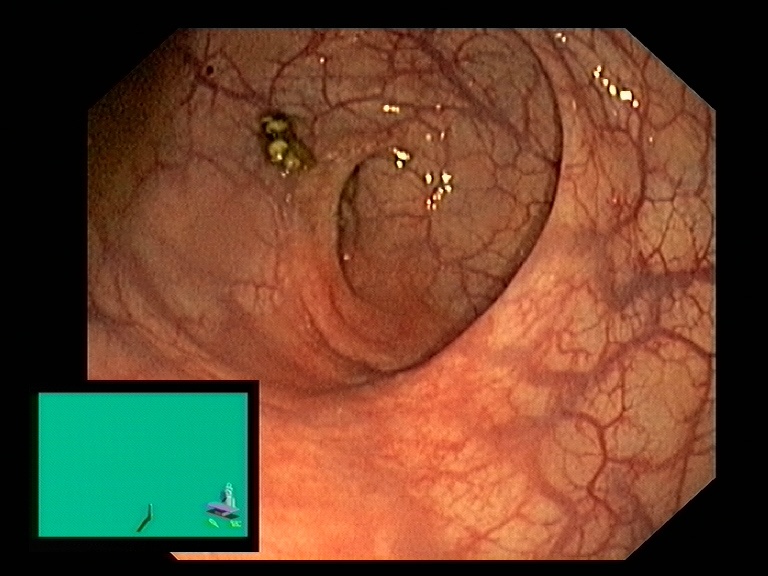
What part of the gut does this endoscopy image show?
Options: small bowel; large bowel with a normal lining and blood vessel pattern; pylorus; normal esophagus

large bowel with a normal lining and blood vessel pattern